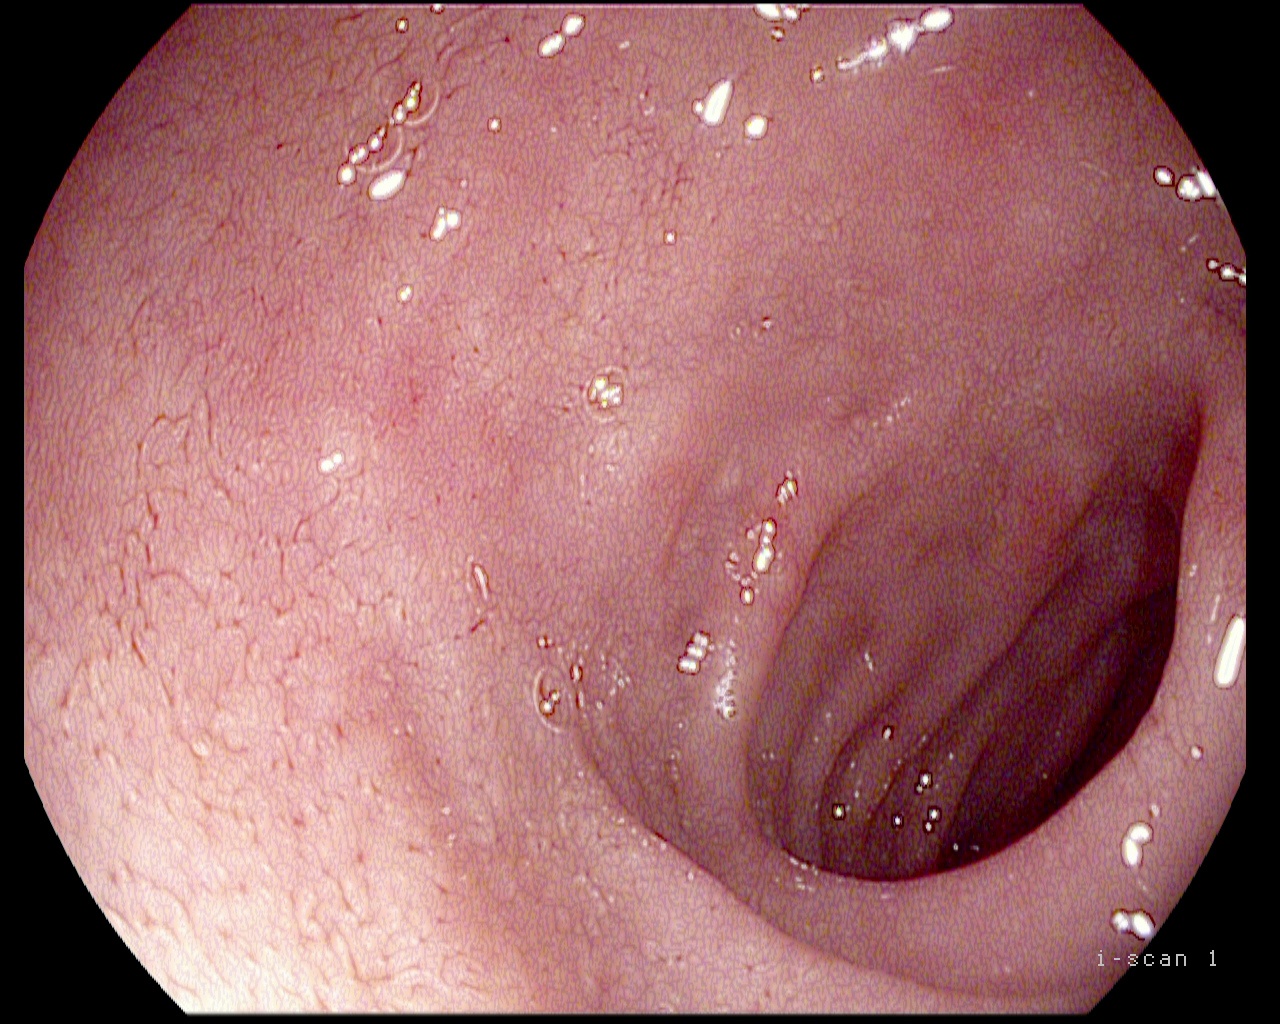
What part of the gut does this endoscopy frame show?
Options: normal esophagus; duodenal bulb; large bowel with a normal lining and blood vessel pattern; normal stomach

duodenal bulb